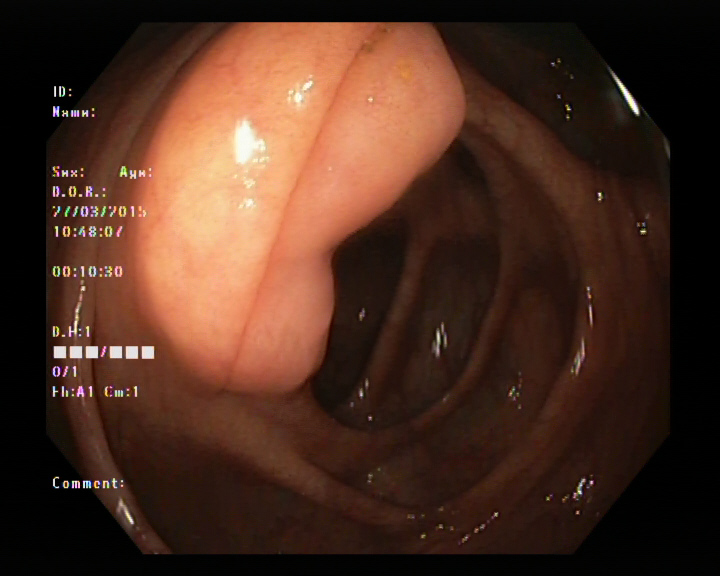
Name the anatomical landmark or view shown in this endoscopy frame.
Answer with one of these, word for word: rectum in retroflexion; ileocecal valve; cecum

ileocecal valve